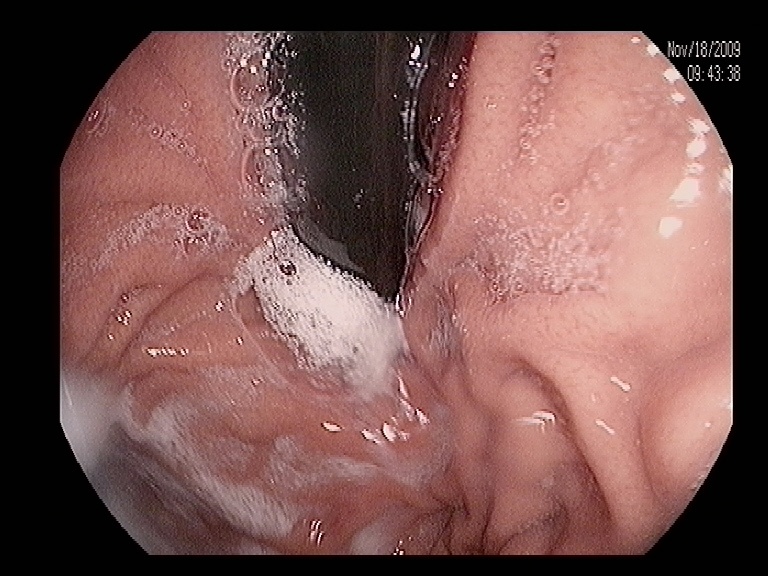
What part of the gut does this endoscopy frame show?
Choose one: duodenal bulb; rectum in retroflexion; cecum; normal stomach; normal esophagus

normal stomach